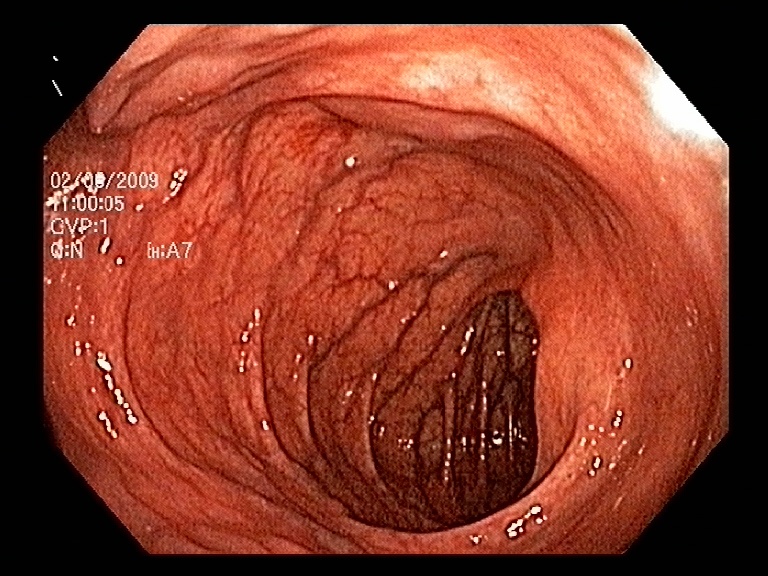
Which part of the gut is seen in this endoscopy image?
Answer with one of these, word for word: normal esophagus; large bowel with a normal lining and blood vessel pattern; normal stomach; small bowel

large bowel with a normal lining and blood vessel pattern